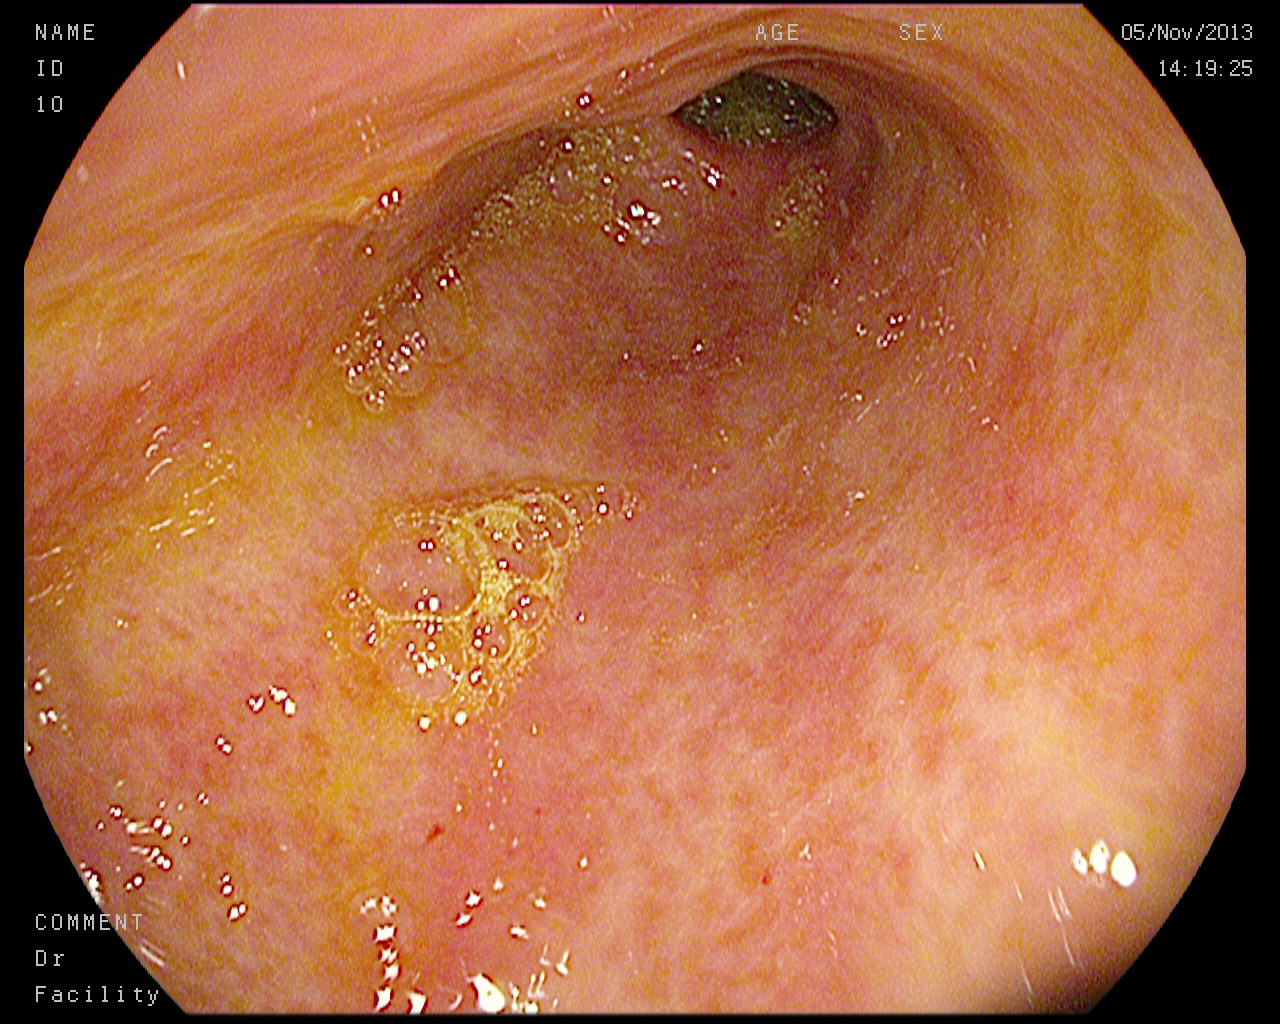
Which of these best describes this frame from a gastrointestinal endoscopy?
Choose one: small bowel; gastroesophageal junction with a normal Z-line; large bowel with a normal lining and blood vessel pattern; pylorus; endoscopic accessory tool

pylorus